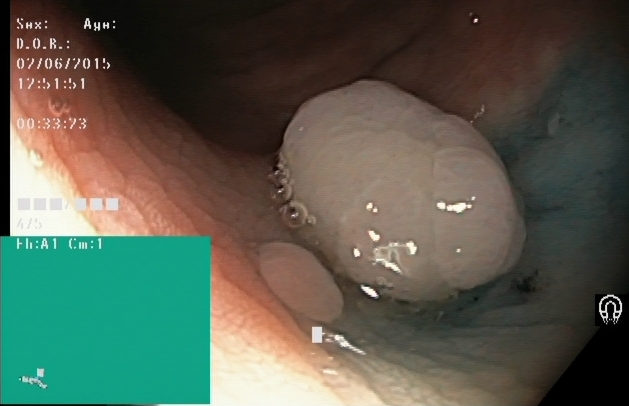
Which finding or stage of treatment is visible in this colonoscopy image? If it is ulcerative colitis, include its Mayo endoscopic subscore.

dyed and lifted polyp (pre-resection)